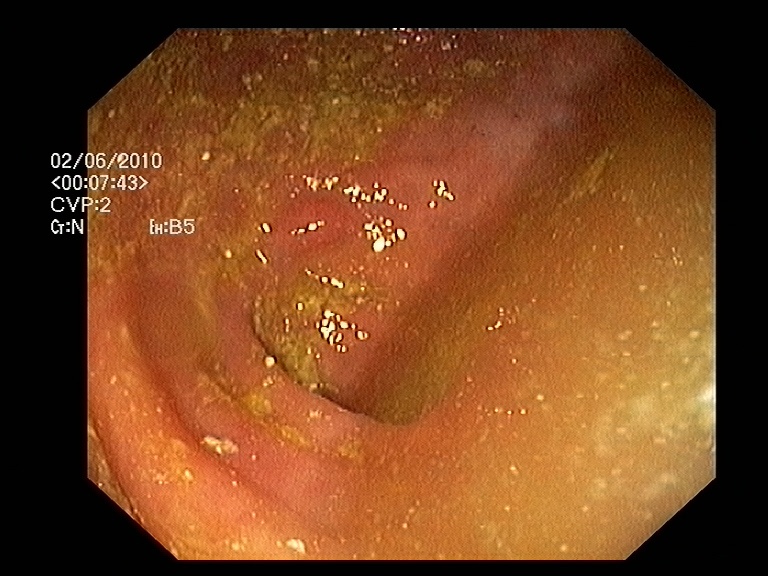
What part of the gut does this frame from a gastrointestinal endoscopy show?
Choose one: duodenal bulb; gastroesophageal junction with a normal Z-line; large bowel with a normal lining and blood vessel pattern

large bowel with a normal lining and blood vessel pattern